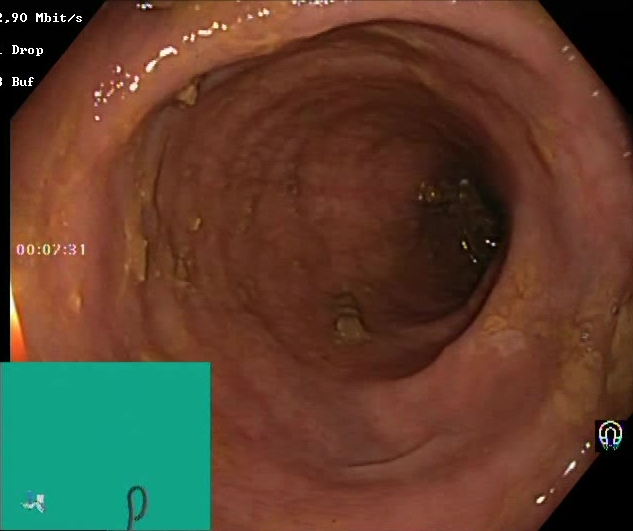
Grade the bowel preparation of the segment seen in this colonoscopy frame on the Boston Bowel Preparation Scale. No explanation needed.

Boston Bowel Preparation Scale score 2–3 (adequate preparation)